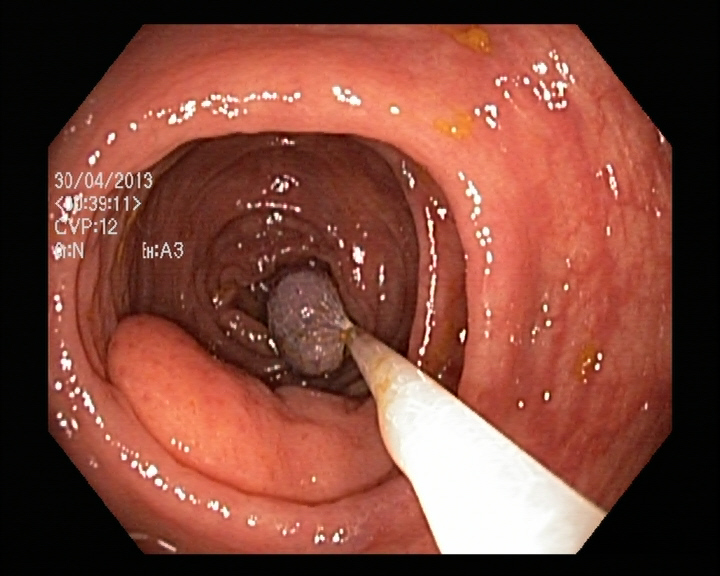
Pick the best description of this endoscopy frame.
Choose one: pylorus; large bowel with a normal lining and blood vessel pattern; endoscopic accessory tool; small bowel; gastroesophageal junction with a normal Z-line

endoscopic accessory tool